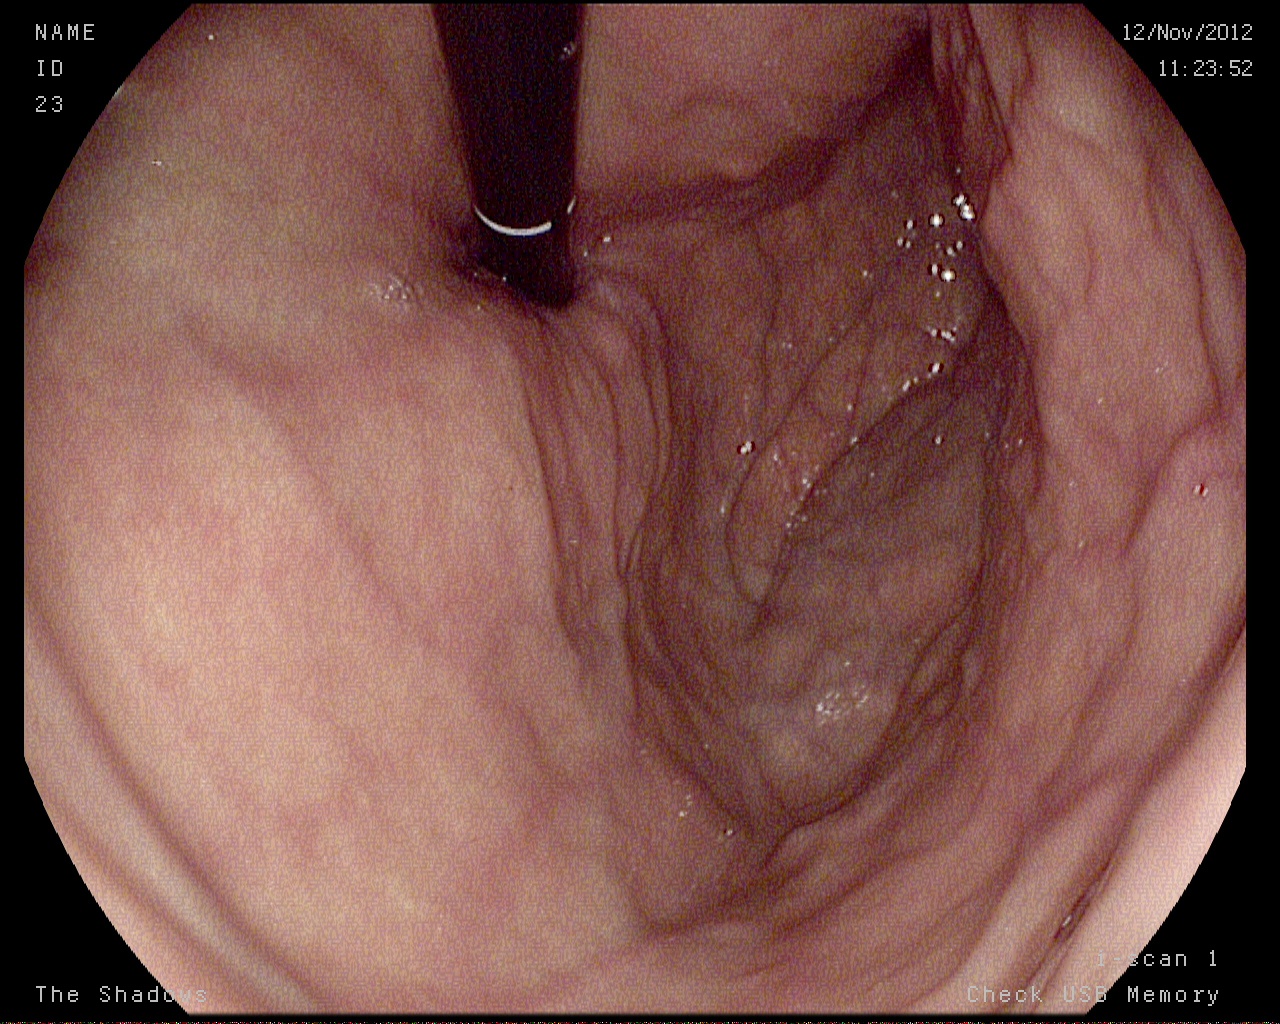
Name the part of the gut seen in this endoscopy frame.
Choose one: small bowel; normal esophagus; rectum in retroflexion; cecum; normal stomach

normal stomach